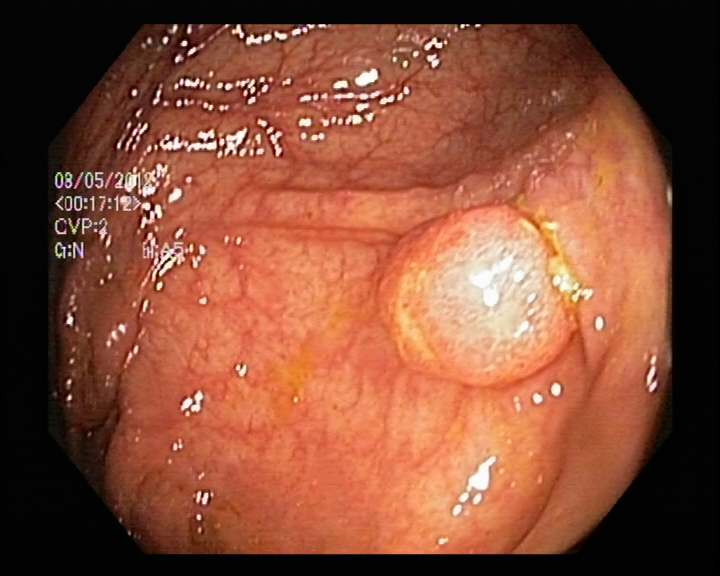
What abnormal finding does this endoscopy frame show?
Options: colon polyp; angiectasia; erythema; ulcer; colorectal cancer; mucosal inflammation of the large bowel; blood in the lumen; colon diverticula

colon polyp